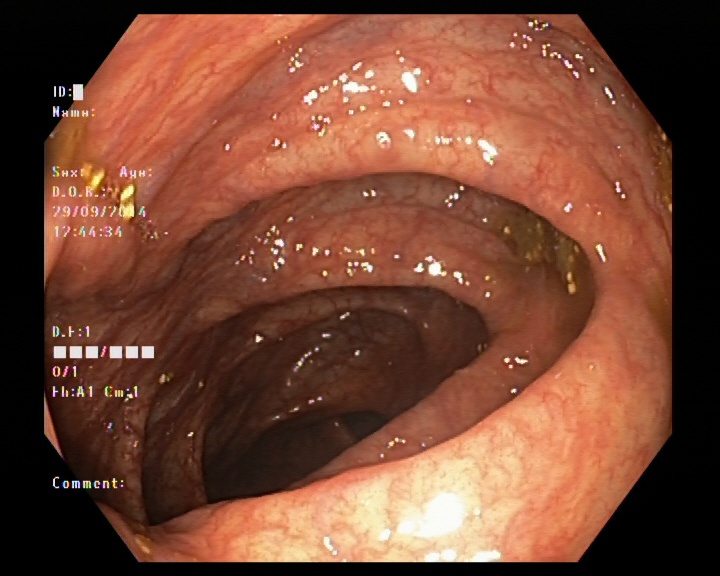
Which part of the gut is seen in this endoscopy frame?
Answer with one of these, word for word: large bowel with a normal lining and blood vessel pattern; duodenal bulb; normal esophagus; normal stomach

large bowel with a normal lining and blood vessel pattern